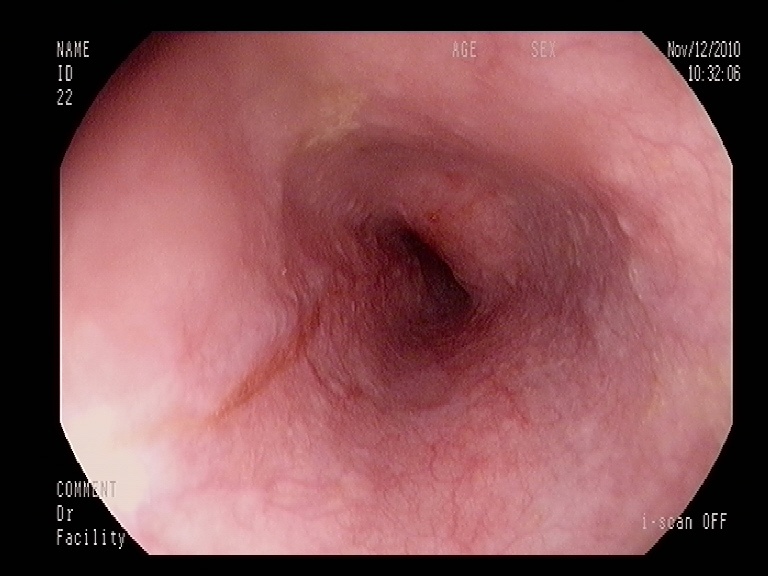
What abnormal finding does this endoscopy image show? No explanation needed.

esophagitis